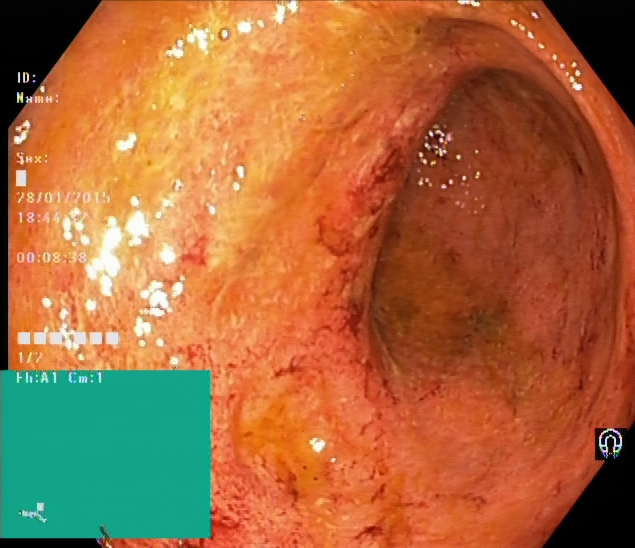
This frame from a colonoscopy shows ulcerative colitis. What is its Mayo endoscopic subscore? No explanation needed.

ulcerative colitis, Mayo endoscopic subscore 2